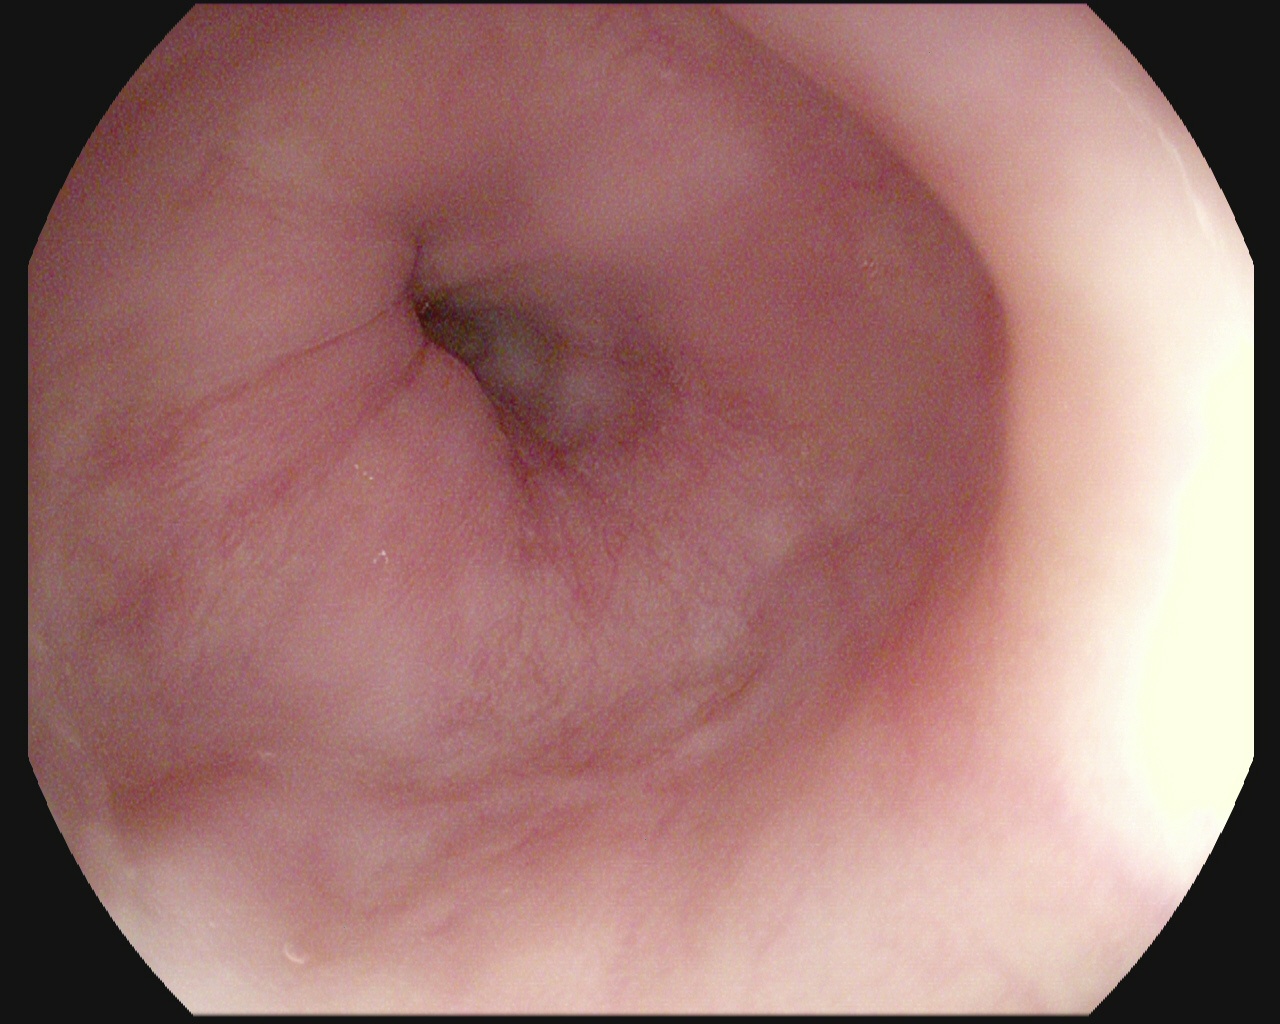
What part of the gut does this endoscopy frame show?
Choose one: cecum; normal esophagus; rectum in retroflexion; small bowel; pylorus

normal esophagus